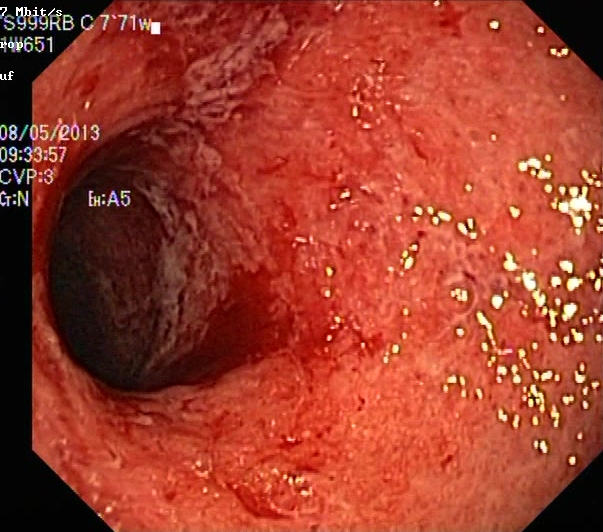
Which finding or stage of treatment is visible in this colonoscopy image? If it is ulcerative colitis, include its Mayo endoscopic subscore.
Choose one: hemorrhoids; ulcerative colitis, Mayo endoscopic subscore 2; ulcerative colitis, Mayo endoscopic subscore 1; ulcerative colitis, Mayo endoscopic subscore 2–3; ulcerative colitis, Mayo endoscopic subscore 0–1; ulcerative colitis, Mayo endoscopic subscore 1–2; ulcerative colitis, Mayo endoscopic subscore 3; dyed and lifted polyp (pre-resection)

ulcerative colitis, Mayo endoscopic subscore 3